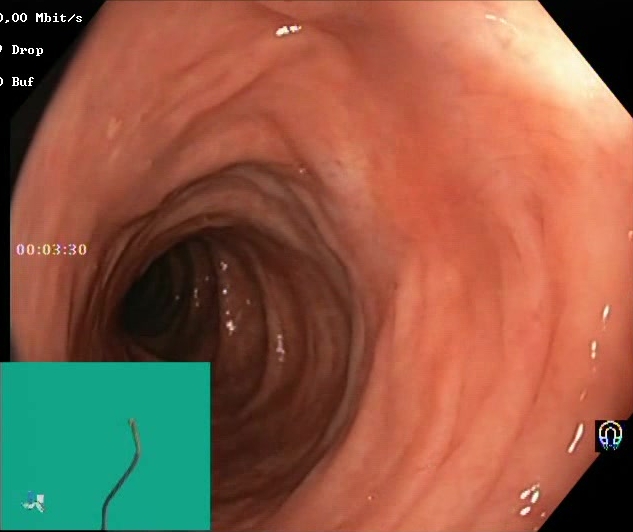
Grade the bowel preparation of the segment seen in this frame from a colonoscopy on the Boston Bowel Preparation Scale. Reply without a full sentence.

Boston Bowel Preparation Scale score 2–3 (adequate preparation)